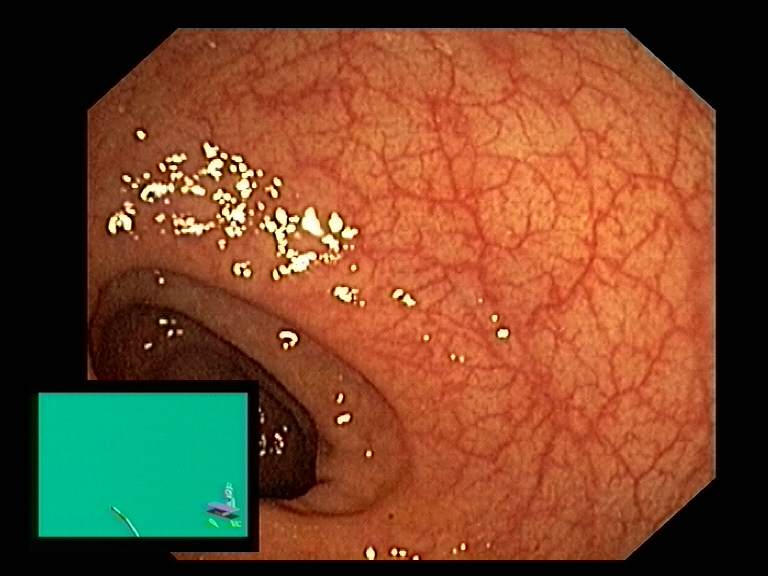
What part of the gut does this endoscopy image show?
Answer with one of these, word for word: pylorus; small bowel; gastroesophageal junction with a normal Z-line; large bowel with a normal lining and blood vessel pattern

large bowel with a normal lining and blood vessel pattern